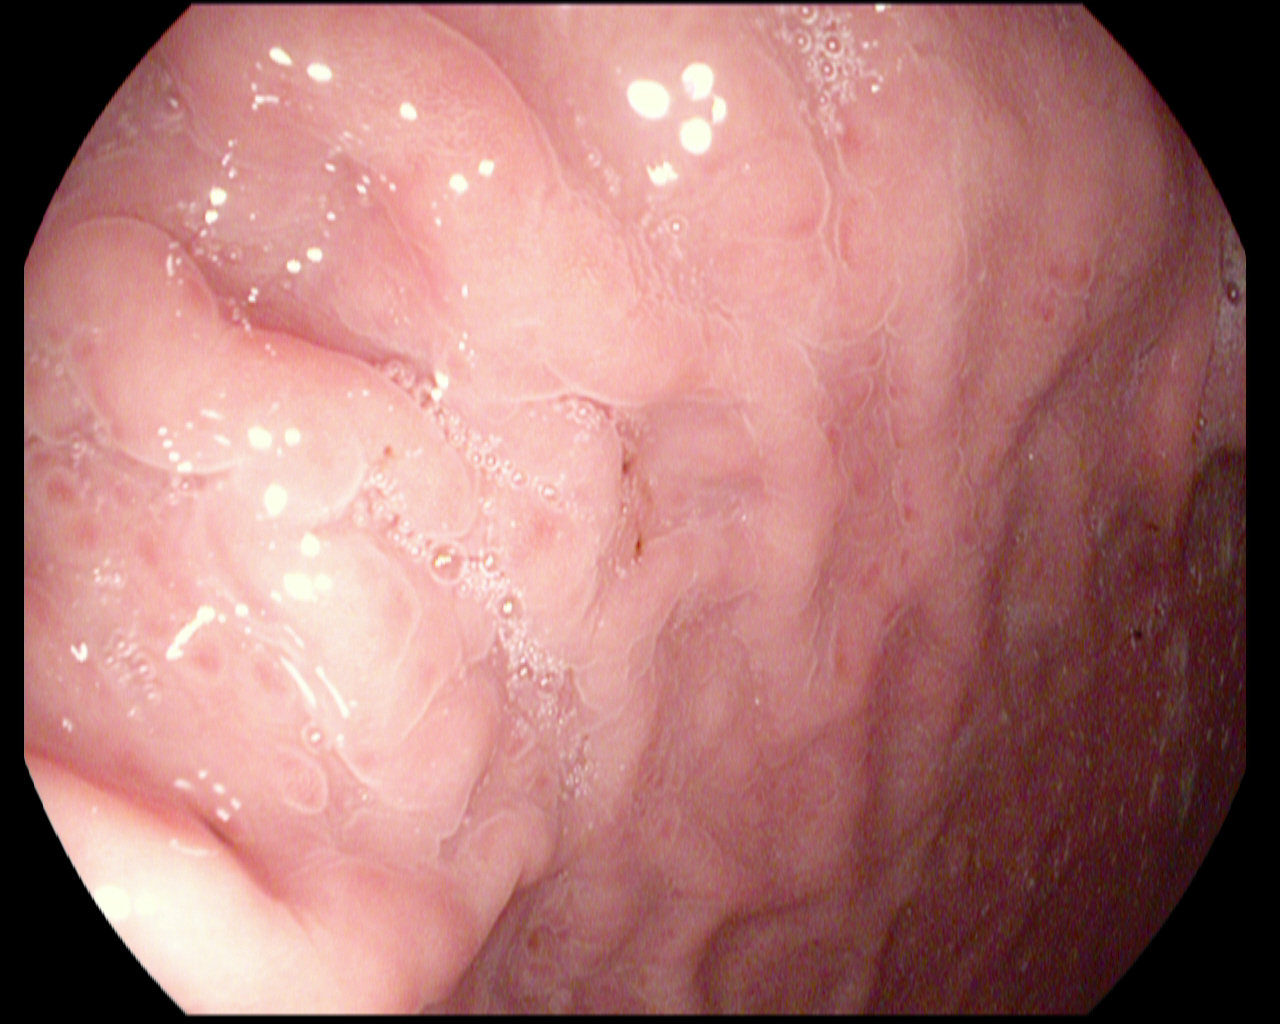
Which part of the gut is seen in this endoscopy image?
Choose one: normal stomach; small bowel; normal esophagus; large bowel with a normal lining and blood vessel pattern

normal stomach